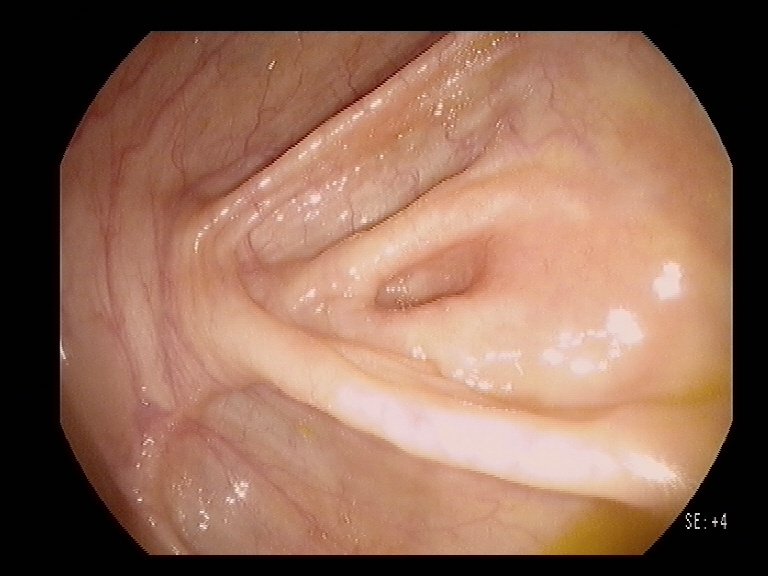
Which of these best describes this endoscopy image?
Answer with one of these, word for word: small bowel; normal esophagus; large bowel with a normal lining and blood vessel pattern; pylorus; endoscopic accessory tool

large bowel with a normal lining and blood vessel pattern